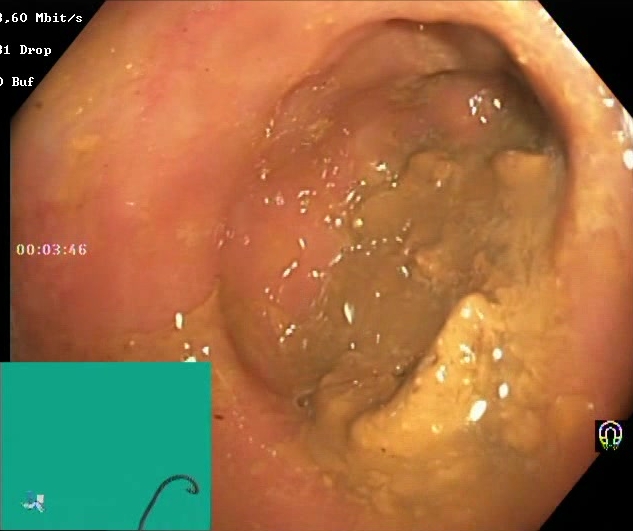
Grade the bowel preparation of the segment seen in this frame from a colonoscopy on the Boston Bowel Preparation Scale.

Boston Bowel Preparation Scale score 0–1 (inadequate preparation)